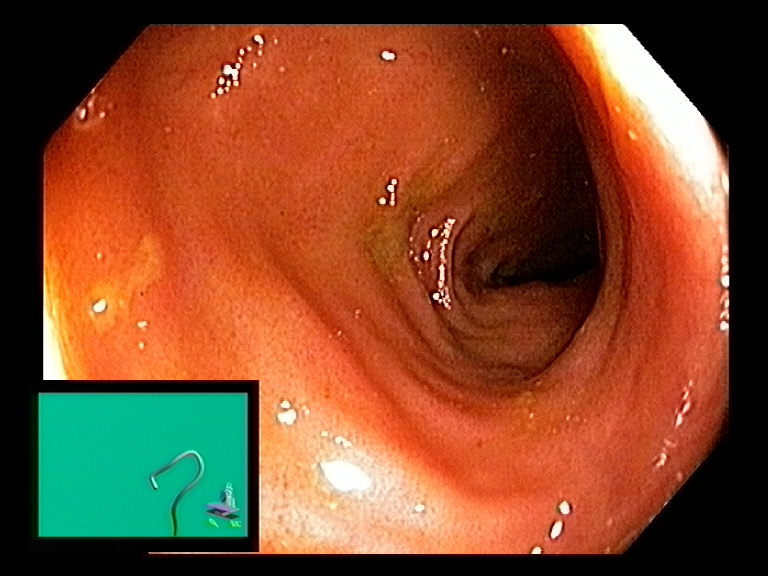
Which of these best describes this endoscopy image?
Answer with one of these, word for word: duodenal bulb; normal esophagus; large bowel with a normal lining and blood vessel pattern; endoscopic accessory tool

large bowel with a normal lining and blood vessel pattern